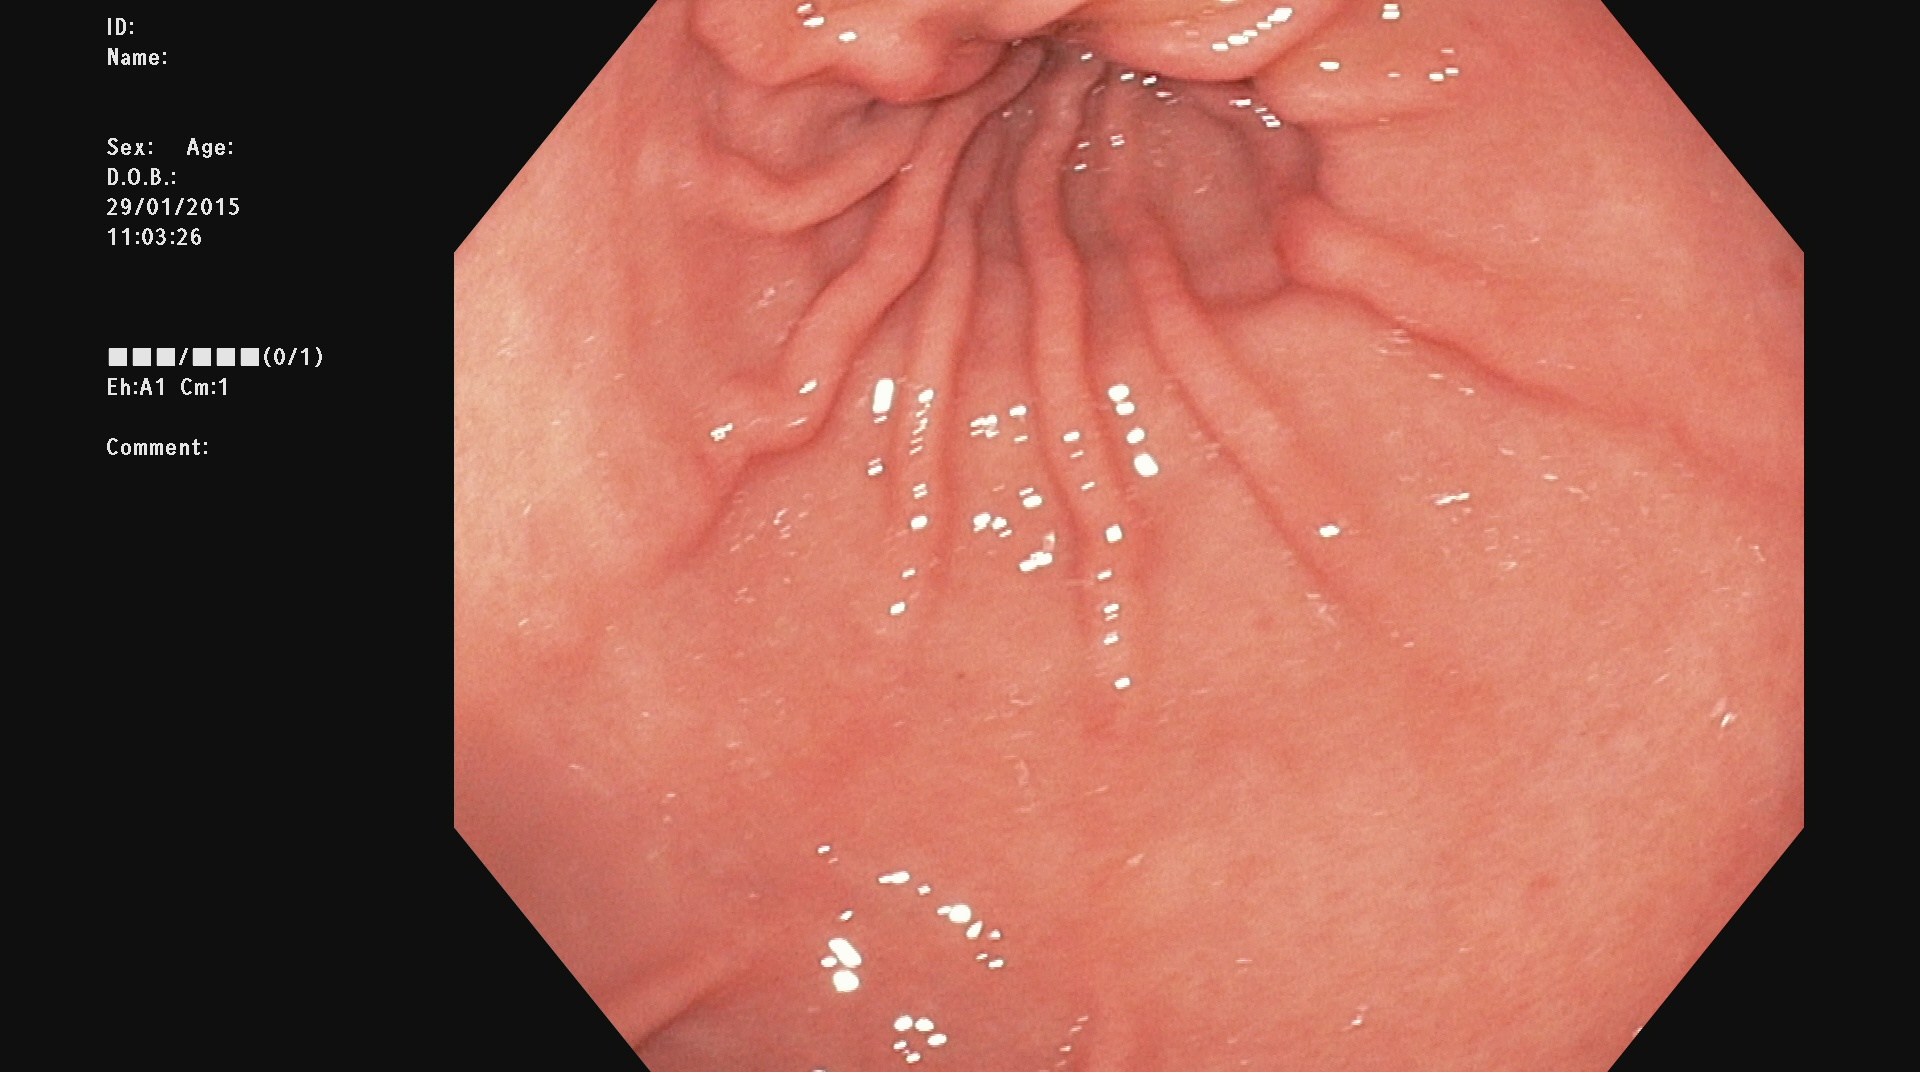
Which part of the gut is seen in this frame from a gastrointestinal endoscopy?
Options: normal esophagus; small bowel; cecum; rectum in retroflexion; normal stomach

normal stomach